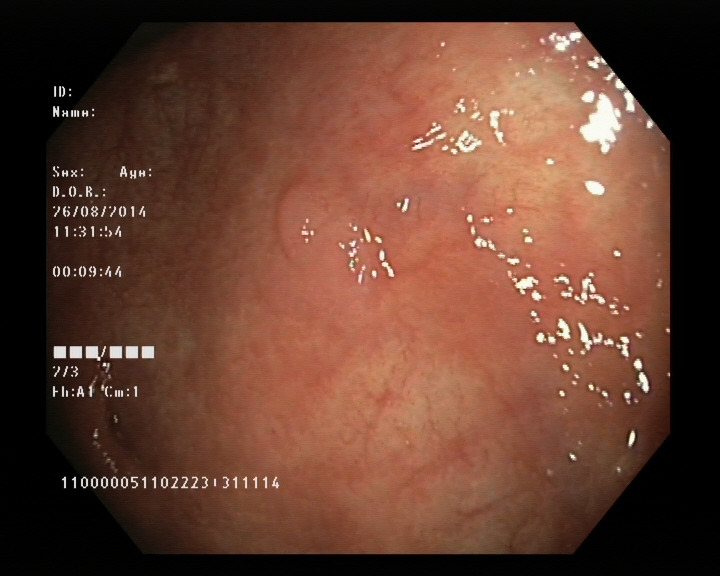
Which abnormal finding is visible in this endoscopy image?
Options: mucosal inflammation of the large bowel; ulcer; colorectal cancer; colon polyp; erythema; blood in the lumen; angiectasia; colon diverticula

colon polyp